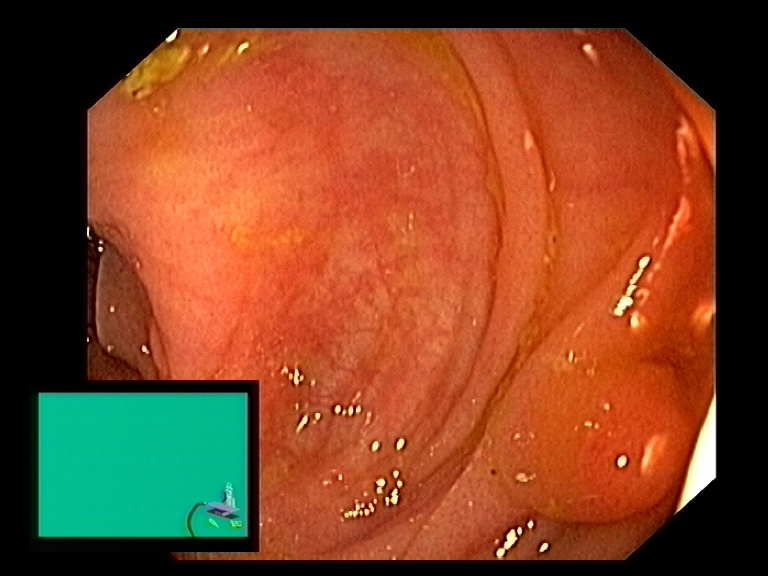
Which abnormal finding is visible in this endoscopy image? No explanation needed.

colon polyp